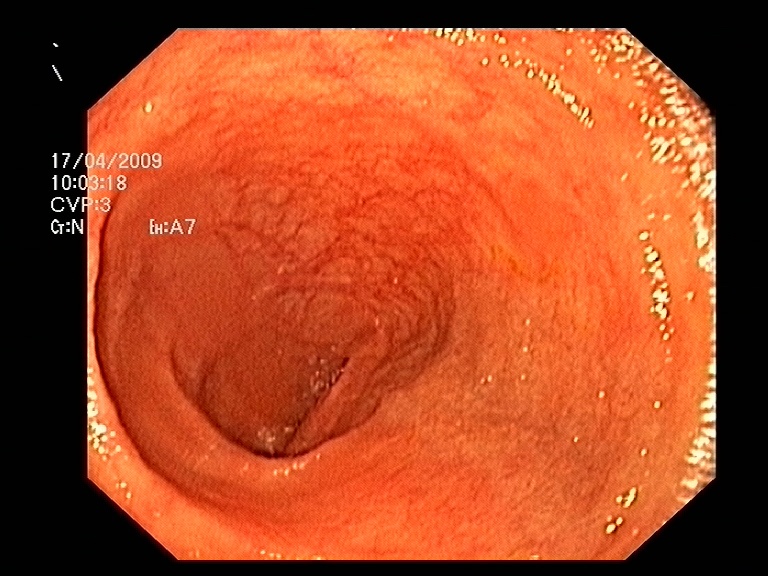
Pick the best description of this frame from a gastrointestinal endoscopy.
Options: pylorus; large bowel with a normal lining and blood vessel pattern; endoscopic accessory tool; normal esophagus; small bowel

small bowel